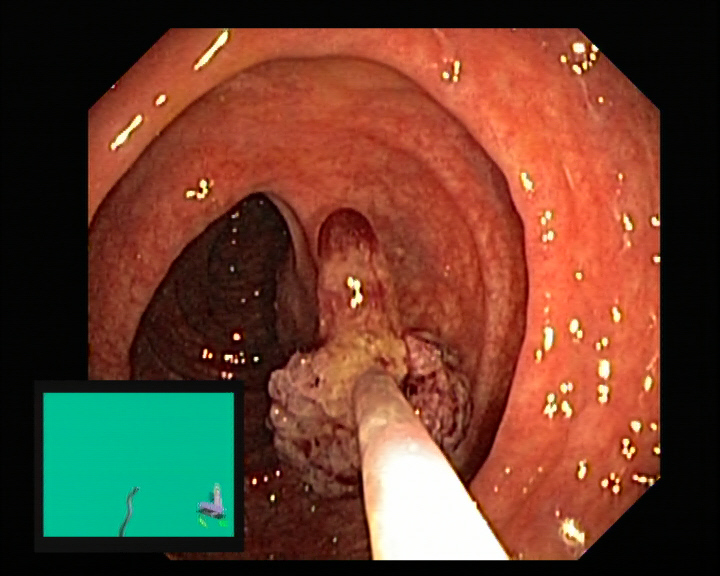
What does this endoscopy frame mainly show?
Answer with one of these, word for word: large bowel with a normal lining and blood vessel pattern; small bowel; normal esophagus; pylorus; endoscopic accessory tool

endoscopic accessory tool